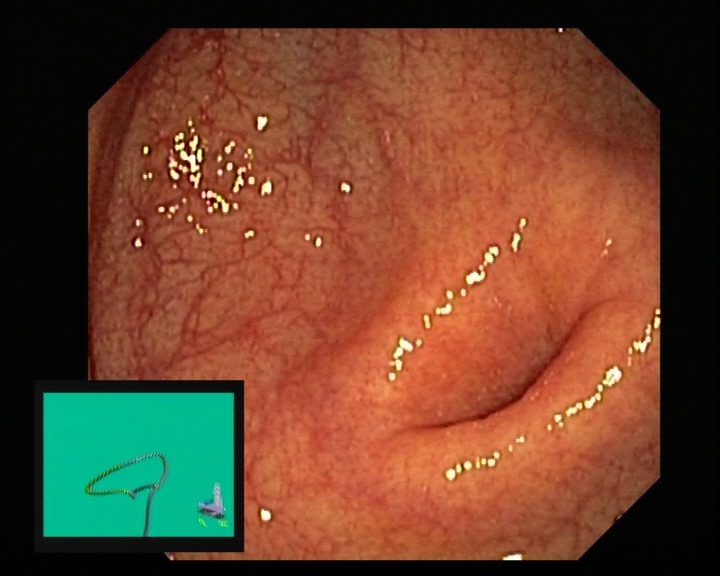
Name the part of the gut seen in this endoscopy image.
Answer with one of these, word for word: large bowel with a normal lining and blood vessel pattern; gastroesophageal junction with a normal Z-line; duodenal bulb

large bowel with a normal lining and blood vessel pattern